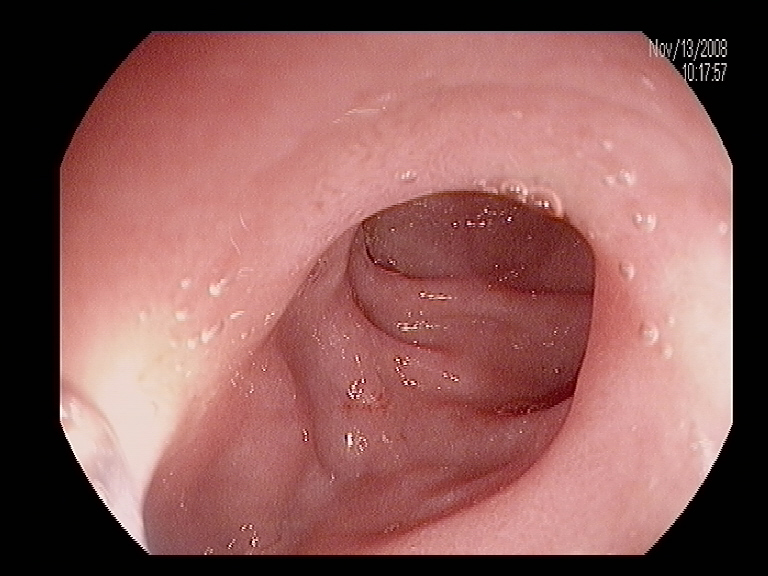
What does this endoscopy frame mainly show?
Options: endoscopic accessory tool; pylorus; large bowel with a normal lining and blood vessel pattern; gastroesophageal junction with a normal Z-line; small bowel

small bowel